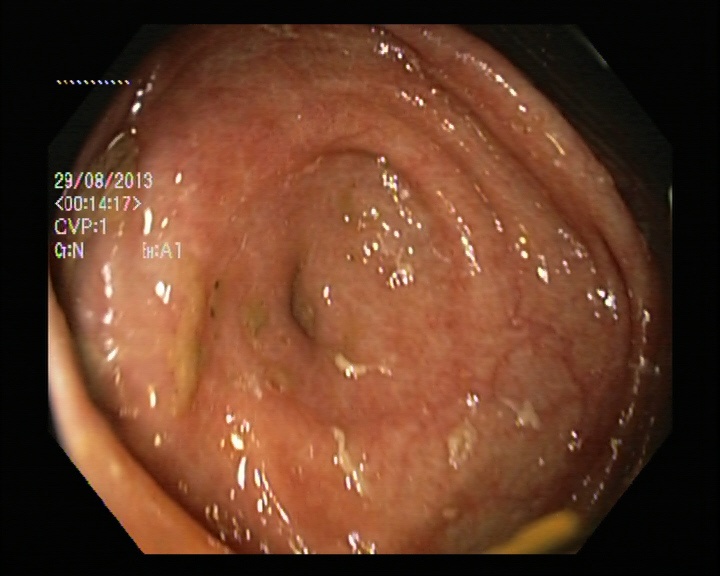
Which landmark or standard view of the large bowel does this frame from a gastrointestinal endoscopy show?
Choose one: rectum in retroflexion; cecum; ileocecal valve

cecum